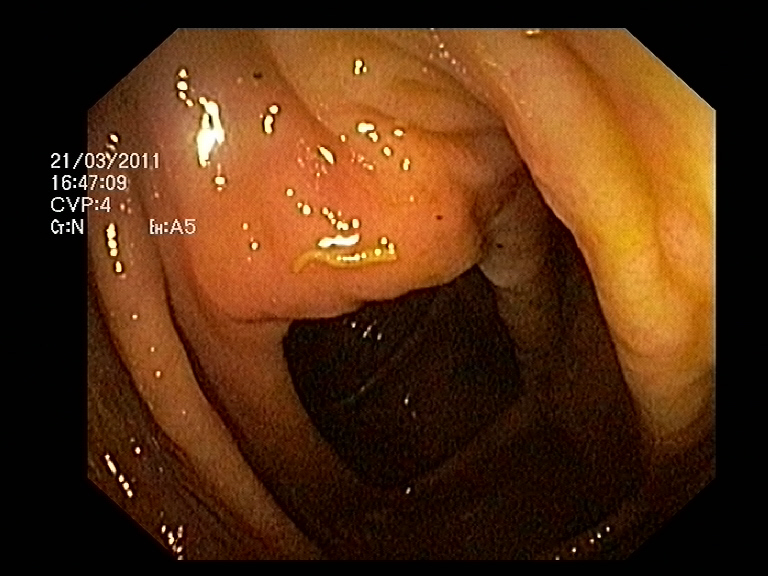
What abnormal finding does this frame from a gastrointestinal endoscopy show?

colon polyp